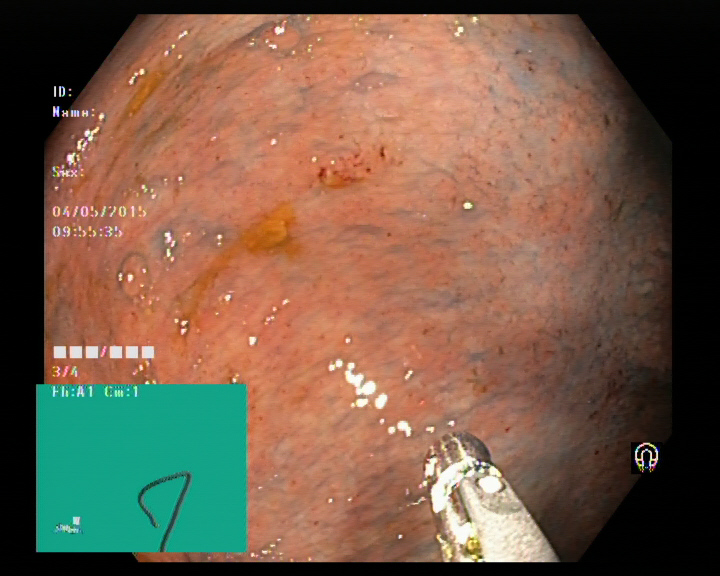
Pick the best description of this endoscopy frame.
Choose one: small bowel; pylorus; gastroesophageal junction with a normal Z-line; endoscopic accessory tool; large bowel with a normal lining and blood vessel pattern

endoscopic accessory tool